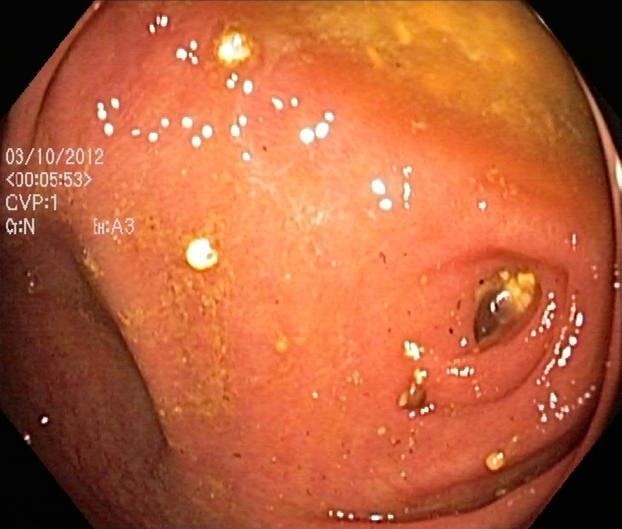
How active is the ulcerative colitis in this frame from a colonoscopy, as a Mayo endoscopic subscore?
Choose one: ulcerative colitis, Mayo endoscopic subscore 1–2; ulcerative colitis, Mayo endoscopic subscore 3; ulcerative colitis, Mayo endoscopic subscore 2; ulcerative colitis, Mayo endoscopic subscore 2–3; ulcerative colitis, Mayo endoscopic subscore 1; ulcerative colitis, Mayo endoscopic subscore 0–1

ulcerative colitis, Mayo endoscopic subscore 2